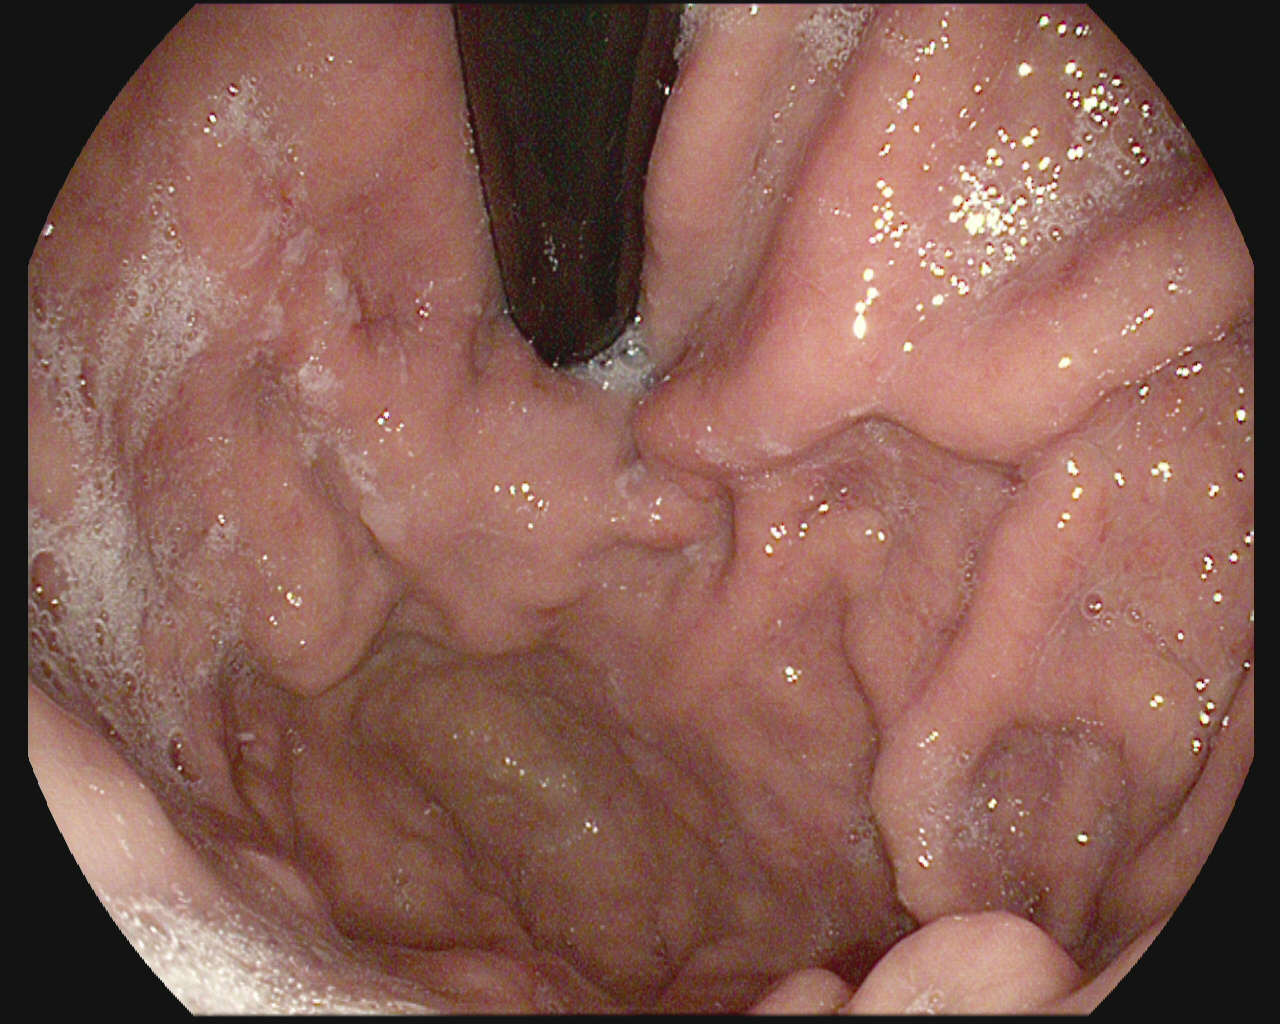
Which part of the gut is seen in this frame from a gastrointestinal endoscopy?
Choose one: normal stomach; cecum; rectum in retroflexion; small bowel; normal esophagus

normal stomach